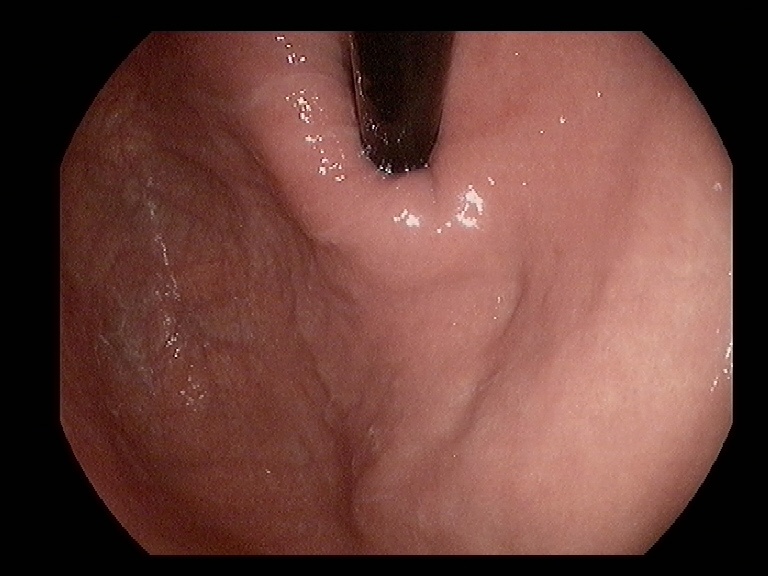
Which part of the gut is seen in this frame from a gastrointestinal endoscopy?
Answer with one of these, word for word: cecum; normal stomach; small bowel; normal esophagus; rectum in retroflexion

normal stomach